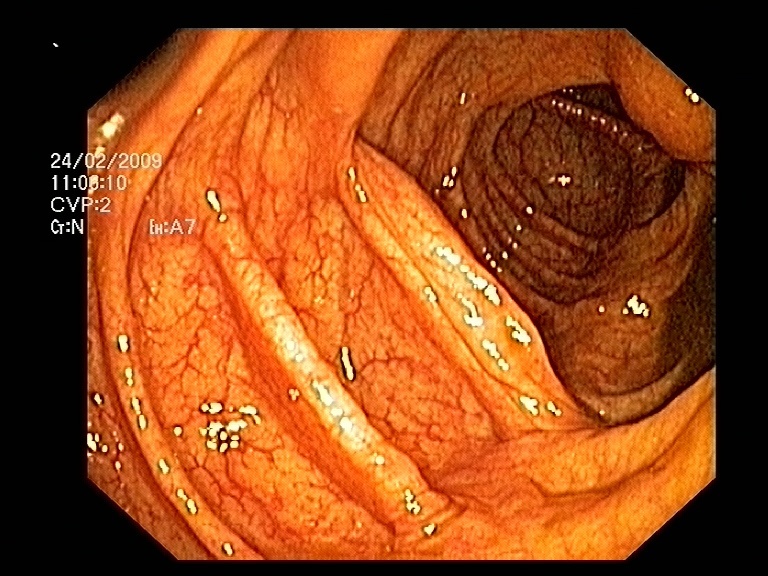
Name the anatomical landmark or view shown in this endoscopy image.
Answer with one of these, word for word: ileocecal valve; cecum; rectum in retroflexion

ileocecal valve